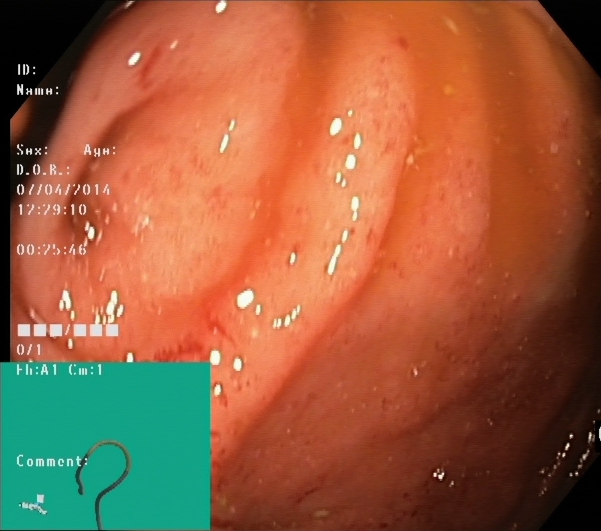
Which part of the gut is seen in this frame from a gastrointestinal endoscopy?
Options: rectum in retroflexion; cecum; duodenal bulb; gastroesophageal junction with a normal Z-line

cecum